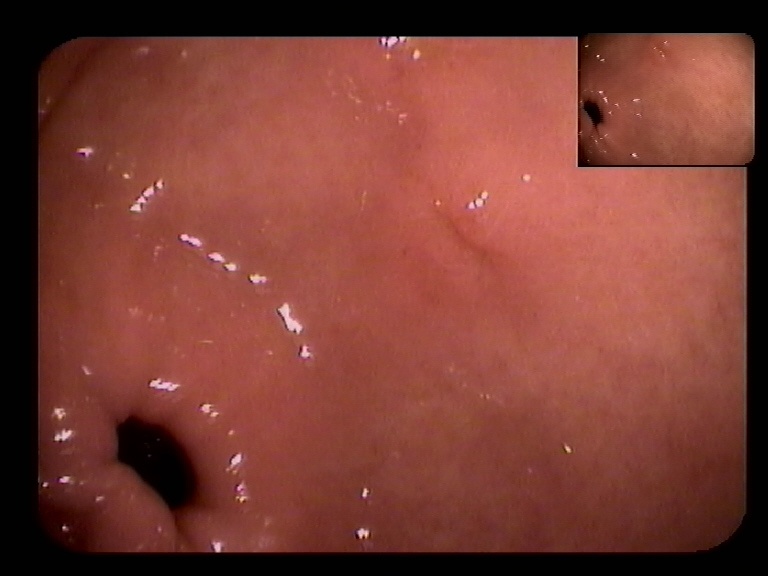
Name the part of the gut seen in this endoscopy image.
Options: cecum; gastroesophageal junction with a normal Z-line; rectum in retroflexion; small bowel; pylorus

pylorus